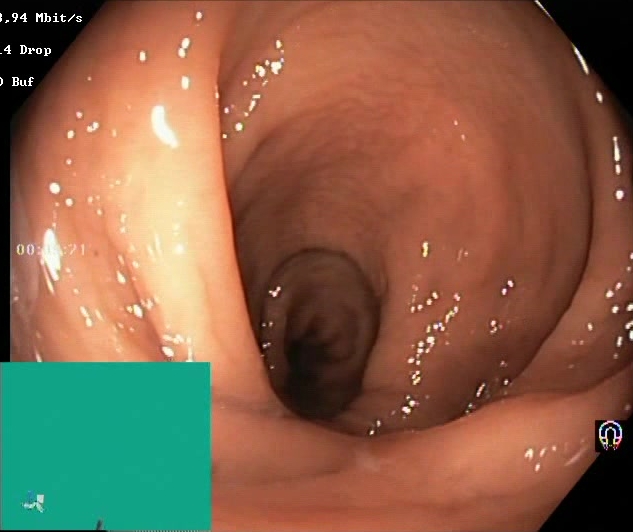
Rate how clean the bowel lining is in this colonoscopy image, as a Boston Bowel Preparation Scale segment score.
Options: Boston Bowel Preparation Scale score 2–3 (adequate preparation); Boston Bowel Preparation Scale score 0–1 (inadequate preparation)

Boston Bowel Preparation Scale score 2–3 (adequate preparation)